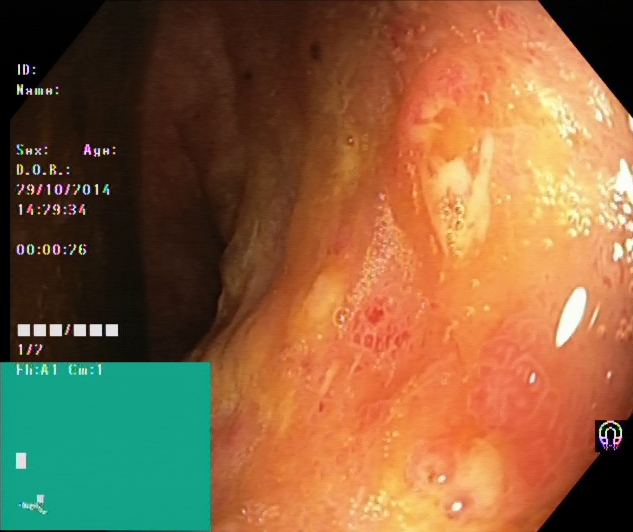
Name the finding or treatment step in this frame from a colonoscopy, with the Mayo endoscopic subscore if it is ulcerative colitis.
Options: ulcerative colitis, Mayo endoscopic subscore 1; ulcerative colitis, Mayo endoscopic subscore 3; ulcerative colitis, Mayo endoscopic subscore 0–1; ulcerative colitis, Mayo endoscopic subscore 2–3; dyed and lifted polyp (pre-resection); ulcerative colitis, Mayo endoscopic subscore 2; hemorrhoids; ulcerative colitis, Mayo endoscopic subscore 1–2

ulcerative colitis, Mayo endoscopic subscore 2